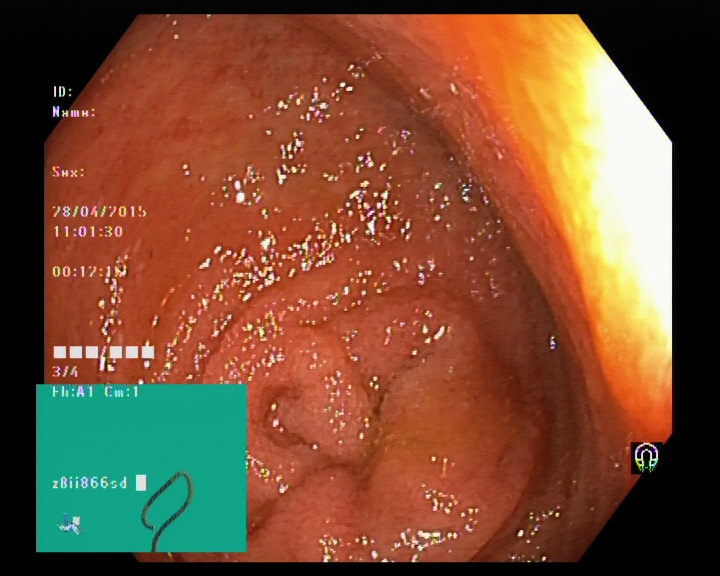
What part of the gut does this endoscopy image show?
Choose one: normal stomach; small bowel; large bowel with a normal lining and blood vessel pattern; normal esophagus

large bowel with a normal lining and blood vessel pattern